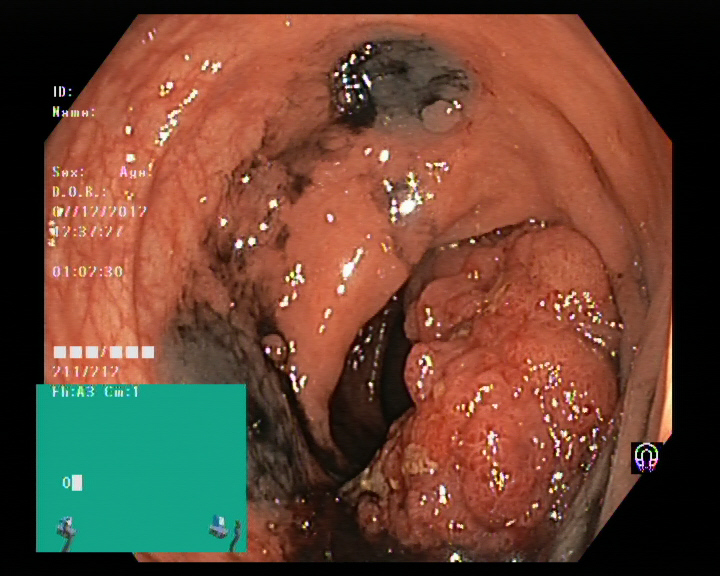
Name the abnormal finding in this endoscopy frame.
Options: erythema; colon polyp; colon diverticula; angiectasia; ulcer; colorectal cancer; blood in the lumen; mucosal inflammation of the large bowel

colon polyp